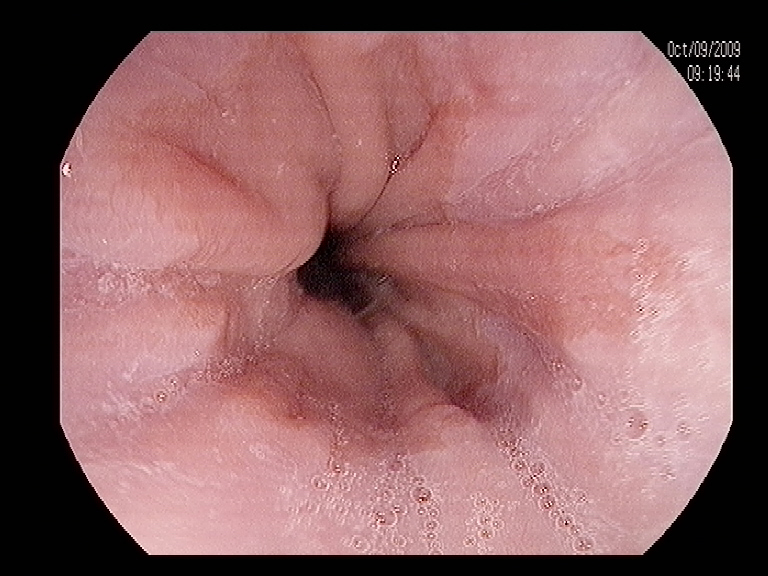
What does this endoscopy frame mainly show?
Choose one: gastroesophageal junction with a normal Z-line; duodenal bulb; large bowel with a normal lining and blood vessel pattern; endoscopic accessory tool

gastroesophageal junction with a normal Z-line